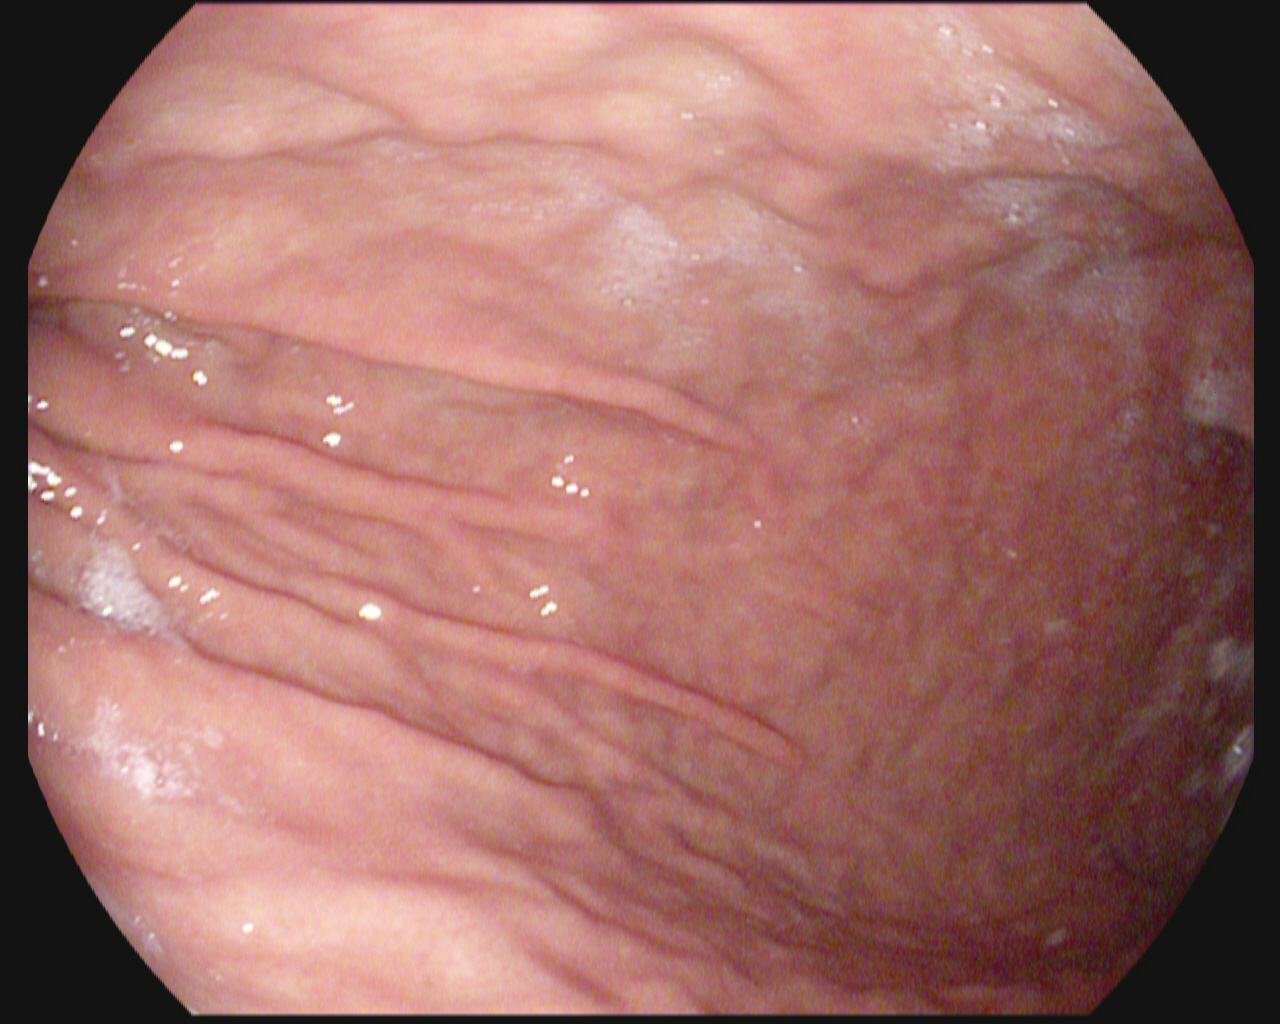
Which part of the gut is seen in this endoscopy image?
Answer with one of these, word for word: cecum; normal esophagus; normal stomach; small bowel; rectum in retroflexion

normal stomach